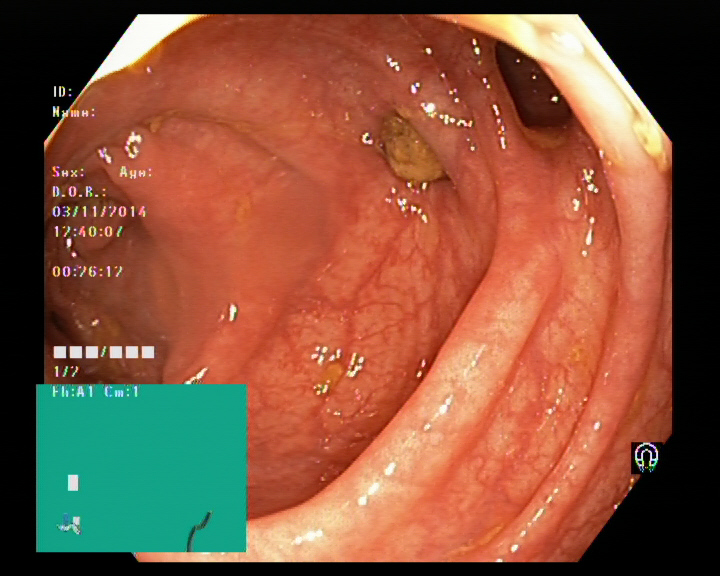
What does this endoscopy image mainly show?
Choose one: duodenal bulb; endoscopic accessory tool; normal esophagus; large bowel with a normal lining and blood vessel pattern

large bowel with a normal lining and blood vessel pattern